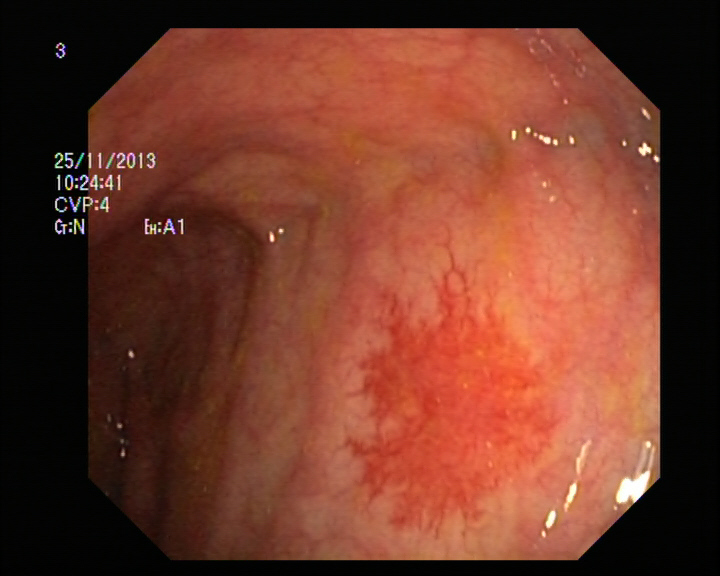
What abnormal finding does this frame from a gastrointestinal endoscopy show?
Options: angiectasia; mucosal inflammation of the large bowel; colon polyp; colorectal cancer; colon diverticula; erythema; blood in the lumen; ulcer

angiectasia